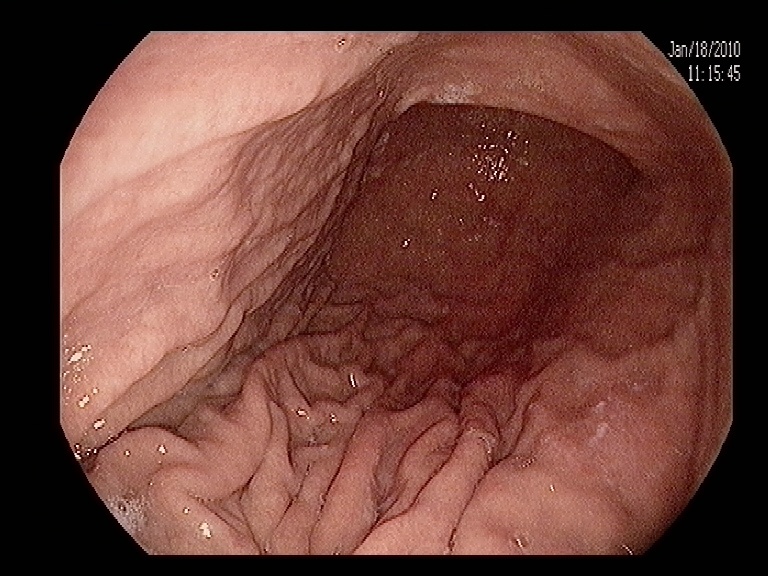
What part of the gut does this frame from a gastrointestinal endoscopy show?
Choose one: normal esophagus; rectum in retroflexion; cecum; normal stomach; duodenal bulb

normal stomach